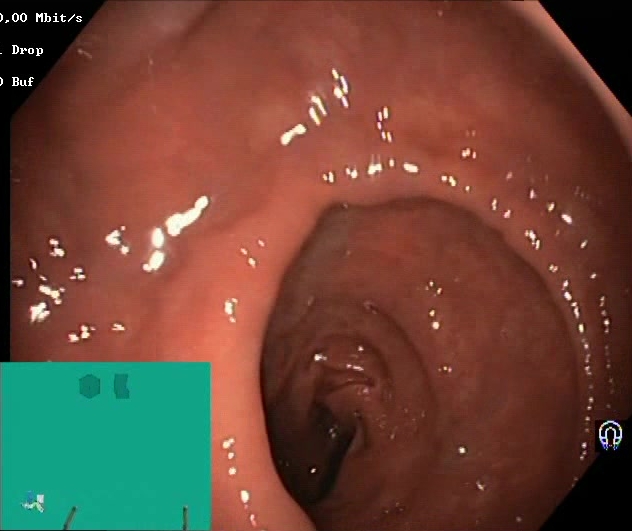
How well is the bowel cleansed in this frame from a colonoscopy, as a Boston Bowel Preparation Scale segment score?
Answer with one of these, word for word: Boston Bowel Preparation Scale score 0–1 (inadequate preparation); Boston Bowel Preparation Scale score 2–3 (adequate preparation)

Boston Bowel Preparation Scale score 2–3 (adequate preparation)